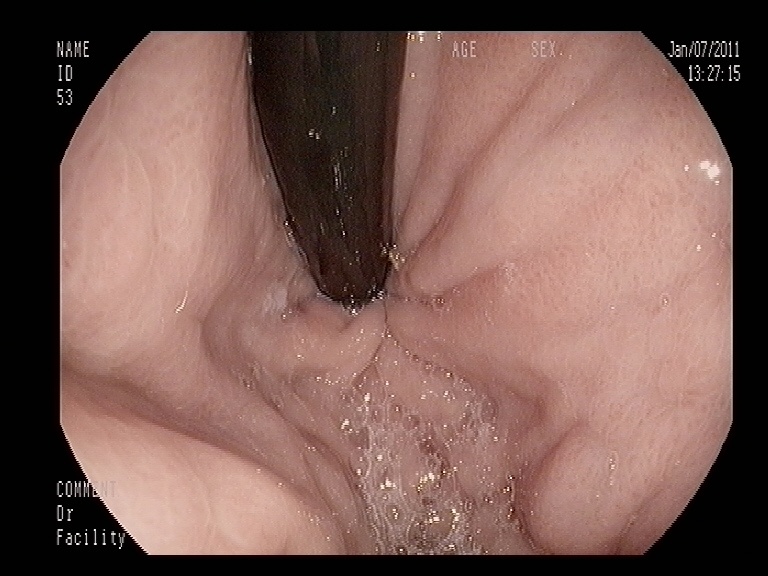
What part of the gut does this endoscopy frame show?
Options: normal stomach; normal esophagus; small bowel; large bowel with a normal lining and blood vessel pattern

normal stomach